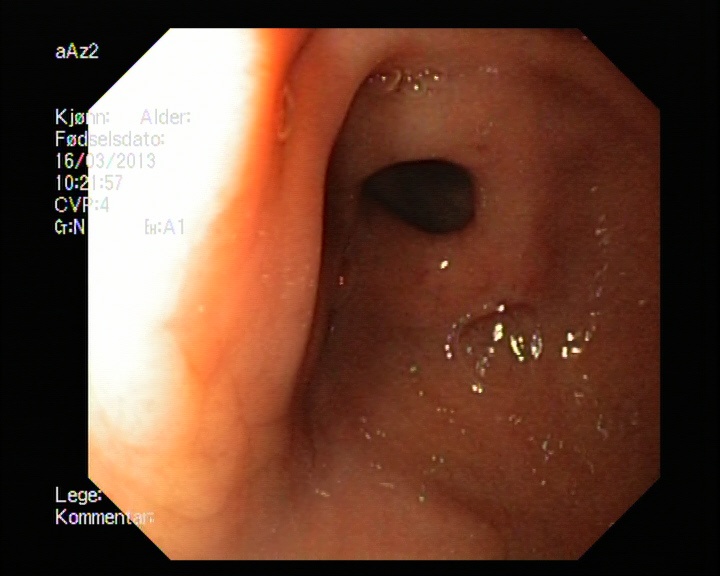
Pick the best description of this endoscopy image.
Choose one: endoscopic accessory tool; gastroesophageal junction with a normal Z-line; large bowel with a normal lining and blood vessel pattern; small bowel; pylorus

pylorus